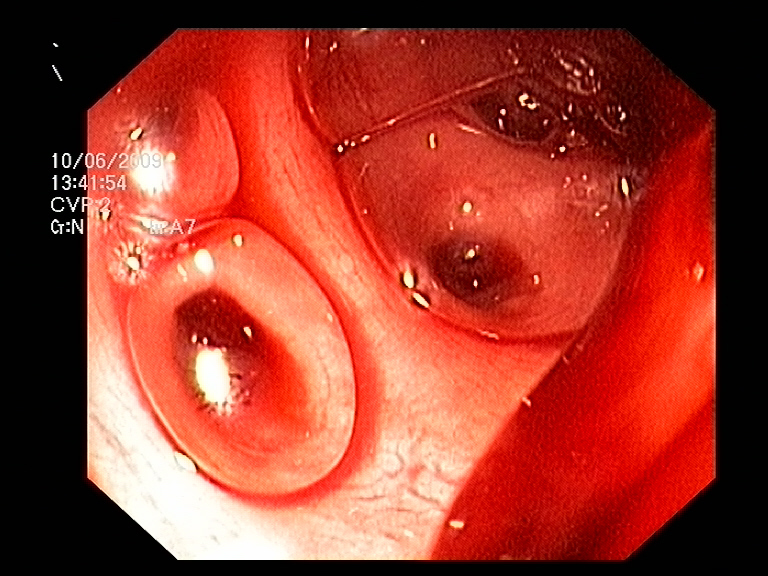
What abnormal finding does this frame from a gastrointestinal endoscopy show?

blood in the lumen